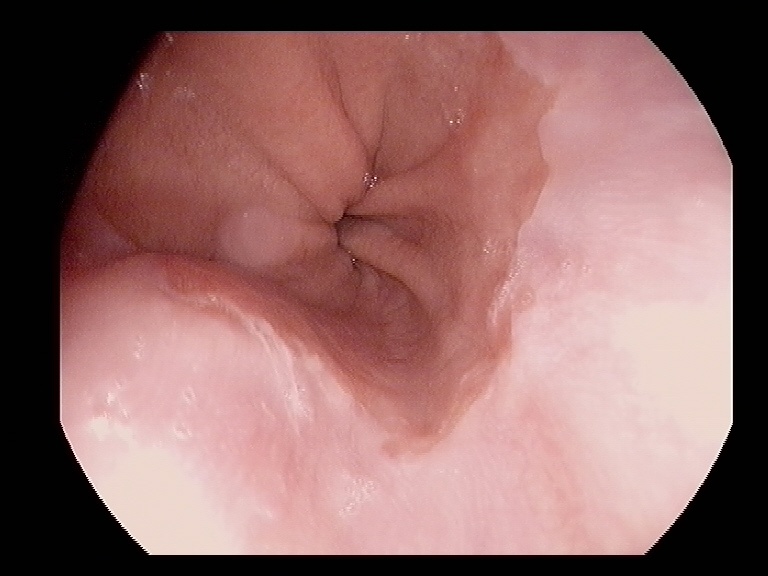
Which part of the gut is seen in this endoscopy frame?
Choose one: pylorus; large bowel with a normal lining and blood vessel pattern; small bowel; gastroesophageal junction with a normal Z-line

gastroesophageal junction with a normal Z-line